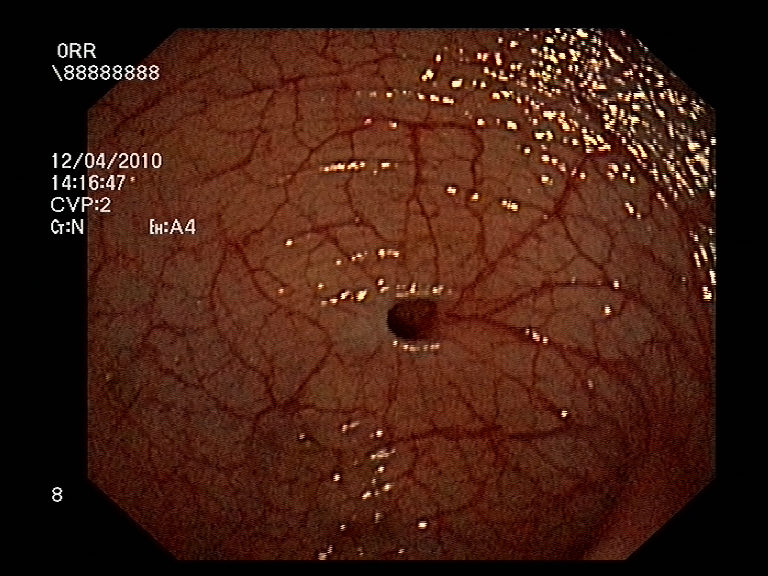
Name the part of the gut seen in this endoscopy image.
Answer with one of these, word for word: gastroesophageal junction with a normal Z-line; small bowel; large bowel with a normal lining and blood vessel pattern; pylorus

large bowel with a normal lining and blood vessel pattern